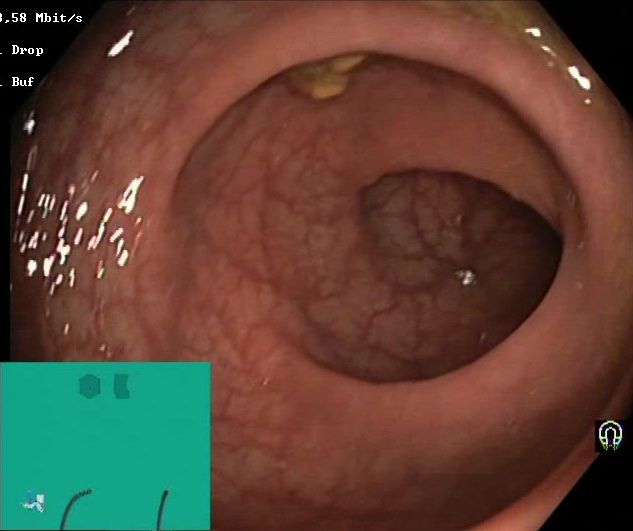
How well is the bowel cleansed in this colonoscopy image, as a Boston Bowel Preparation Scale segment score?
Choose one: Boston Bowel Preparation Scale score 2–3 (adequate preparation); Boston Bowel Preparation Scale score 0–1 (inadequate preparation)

Boston Bowel Preparation Scale score 2–3 (adequate preparation)